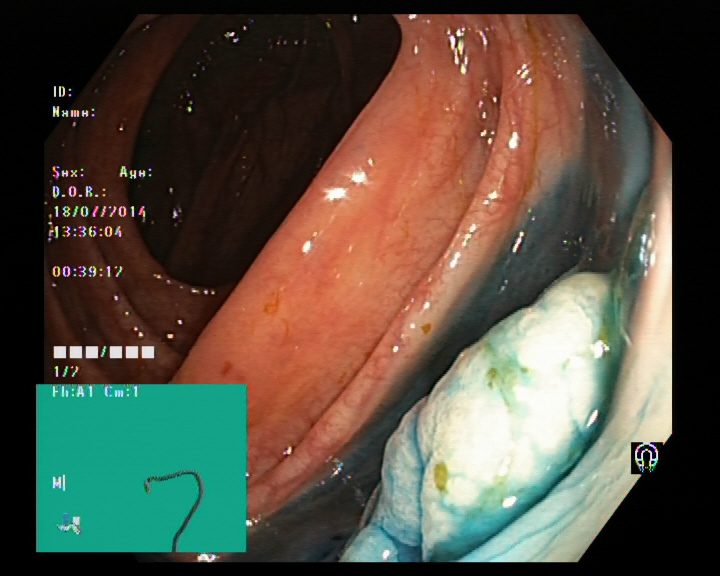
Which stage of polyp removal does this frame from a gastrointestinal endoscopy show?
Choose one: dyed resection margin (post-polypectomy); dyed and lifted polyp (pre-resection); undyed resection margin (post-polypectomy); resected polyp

dyed and lifted polyp (pre-resection)